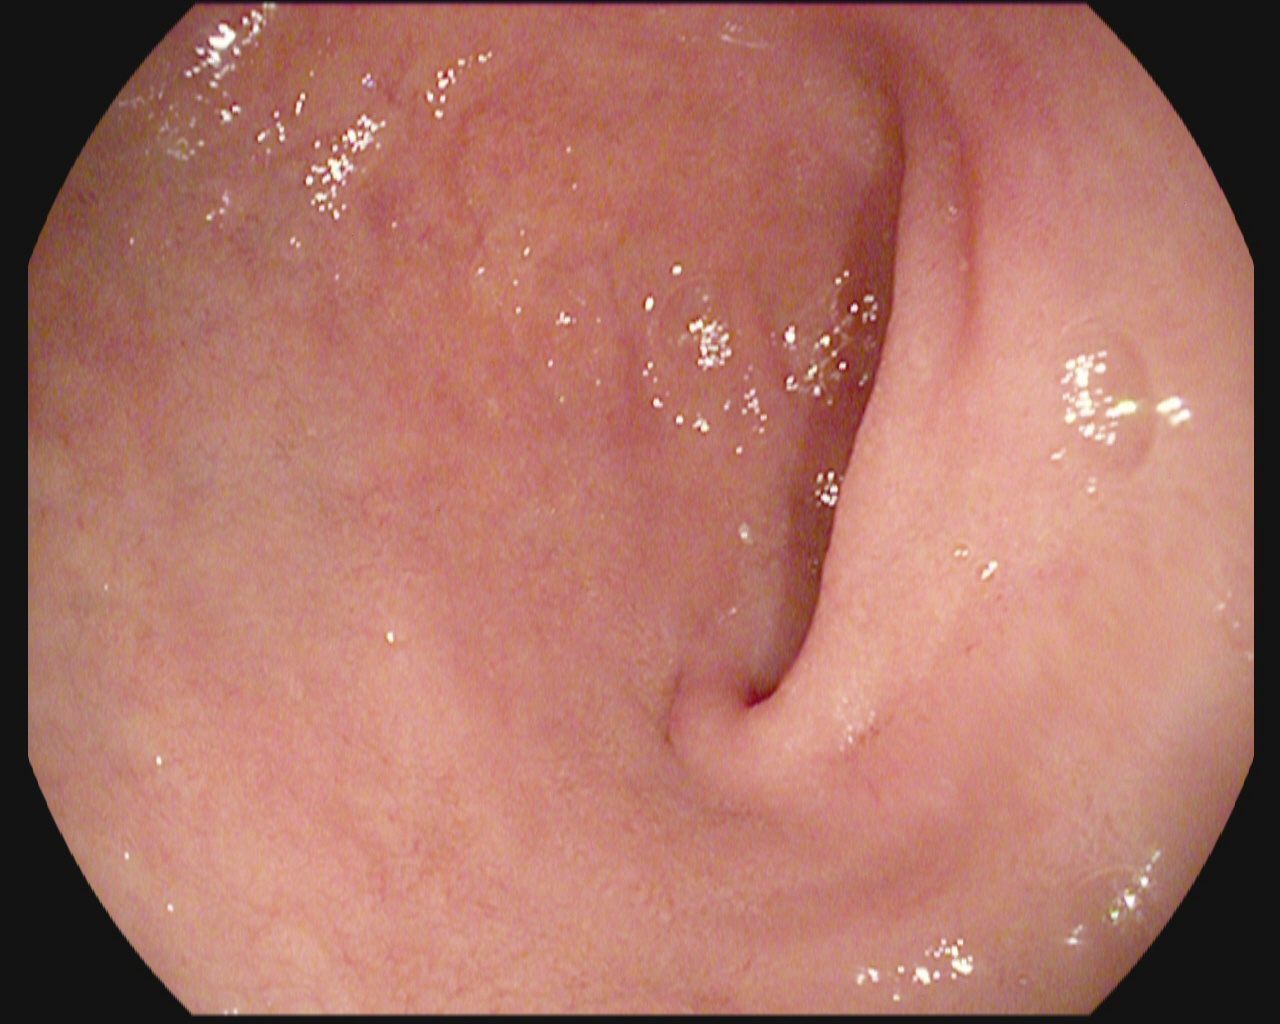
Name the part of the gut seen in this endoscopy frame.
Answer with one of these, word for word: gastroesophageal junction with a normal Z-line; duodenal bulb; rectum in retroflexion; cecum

duodenal bulb